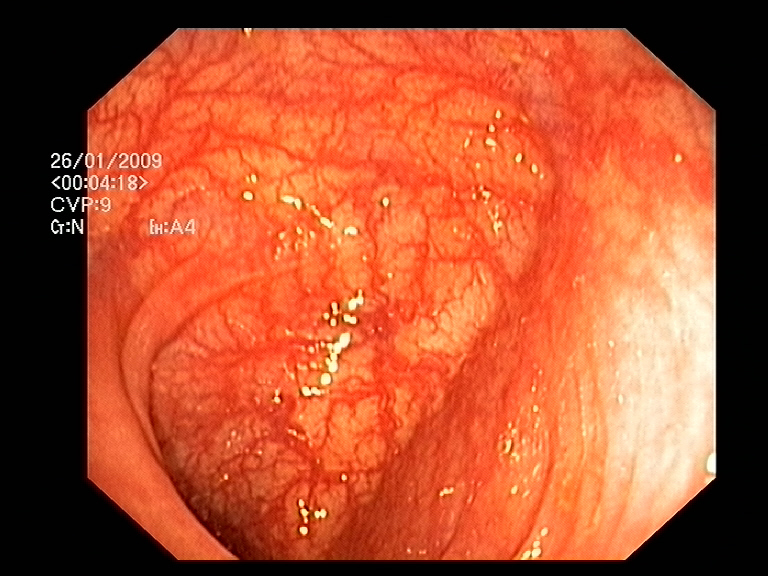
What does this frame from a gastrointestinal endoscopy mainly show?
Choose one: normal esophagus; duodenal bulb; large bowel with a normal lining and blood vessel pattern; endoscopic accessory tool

large bowel with a normal lining and blood vessel pattern